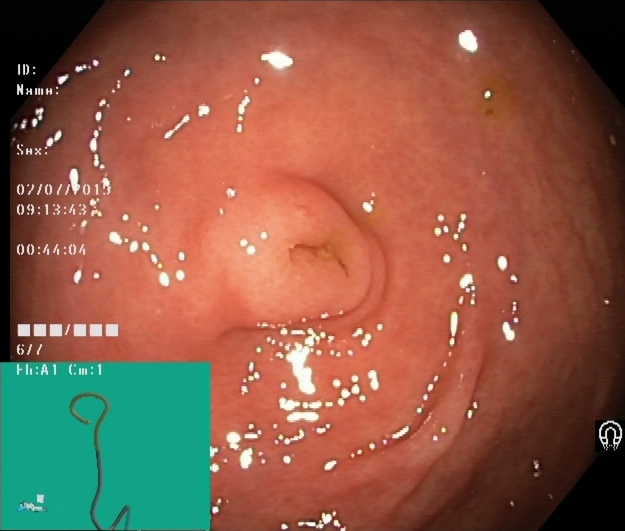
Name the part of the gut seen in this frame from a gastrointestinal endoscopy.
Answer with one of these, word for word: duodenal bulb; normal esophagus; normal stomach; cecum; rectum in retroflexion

cecum